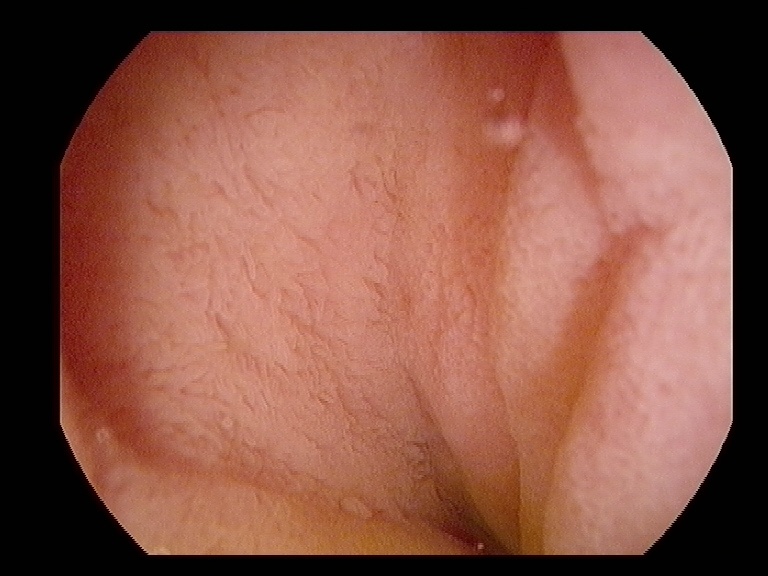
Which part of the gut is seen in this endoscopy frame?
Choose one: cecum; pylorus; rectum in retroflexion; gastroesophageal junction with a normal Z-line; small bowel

small bowel